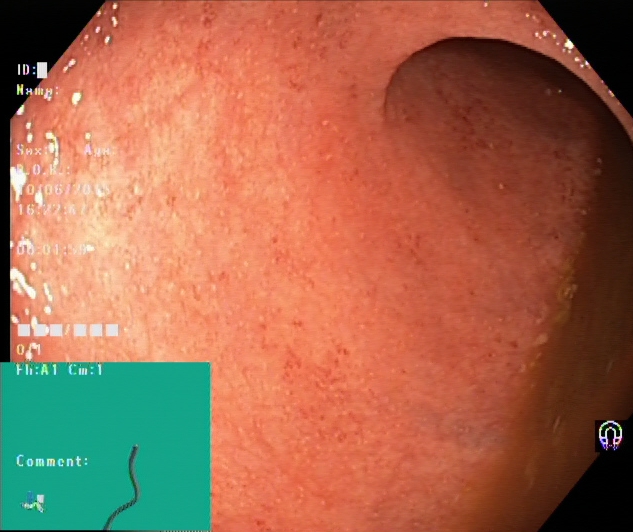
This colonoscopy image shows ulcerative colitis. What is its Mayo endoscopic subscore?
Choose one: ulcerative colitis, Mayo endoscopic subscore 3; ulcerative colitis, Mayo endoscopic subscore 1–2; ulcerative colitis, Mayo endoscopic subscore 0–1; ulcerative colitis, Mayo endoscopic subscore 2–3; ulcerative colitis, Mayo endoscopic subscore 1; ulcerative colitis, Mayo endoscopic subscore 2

ulcerative colitis, Mayo endoscopic subscore 1